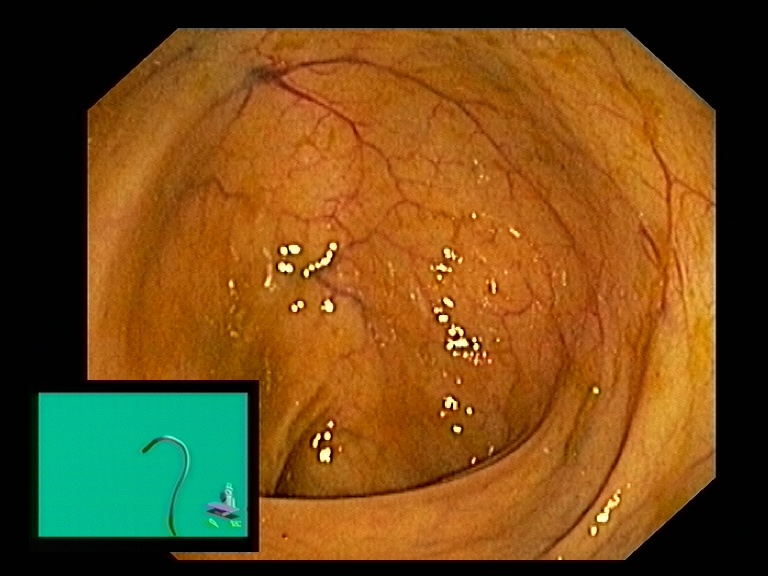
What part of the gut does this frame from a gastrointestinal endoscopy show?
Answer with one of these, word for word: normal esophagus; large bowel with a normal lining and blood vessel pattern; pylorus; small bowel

large bowel with a normal lining and blood vessel pattern